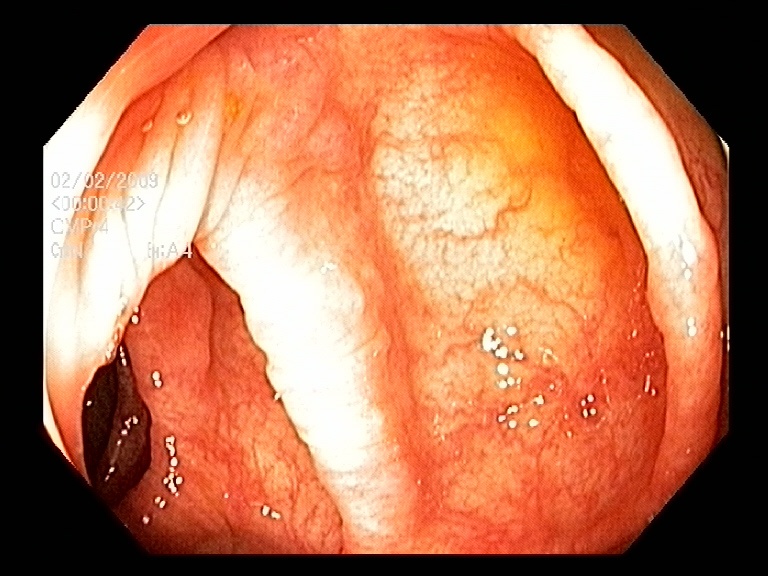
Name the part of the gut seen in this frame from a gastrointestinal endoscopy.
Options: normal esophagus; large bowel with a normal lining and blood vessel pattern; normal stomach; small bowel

large bowel with a normal lining and blood vessel pattern